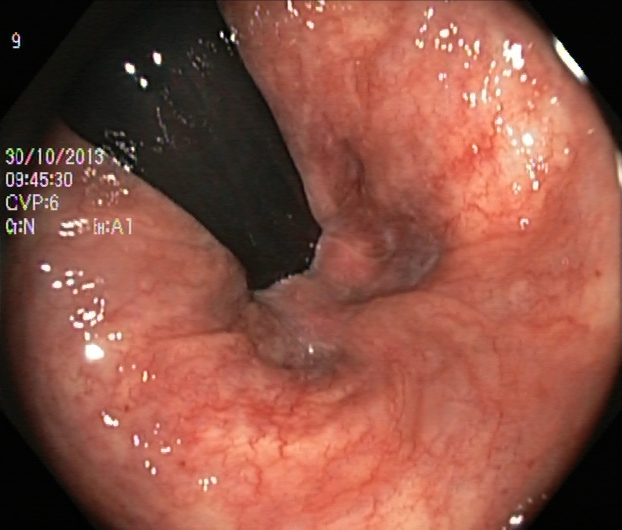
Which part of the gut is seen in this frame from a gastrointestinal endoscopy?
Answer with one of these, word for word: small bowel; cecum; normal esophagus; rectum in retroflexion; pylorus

rectum in retroflexion